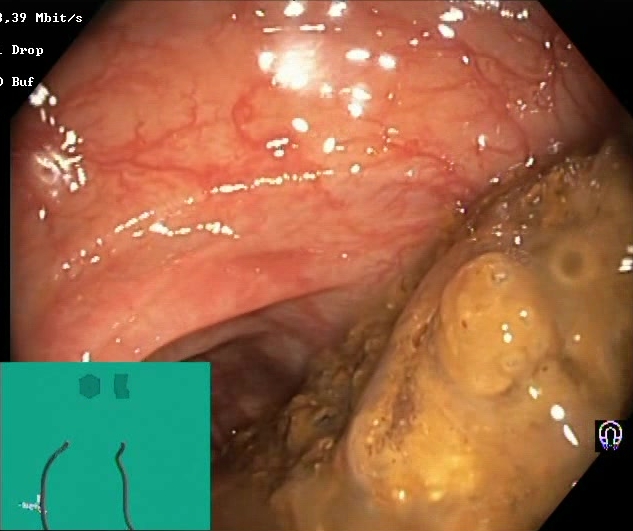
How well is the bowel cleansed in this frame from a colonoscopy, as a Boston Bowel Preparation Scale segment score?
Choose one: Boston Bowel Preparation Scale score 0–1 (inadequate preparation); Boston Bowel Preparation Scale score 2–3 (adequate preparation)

Boston Bowel Preparation Scale score 0–1 (inadequate preparation)